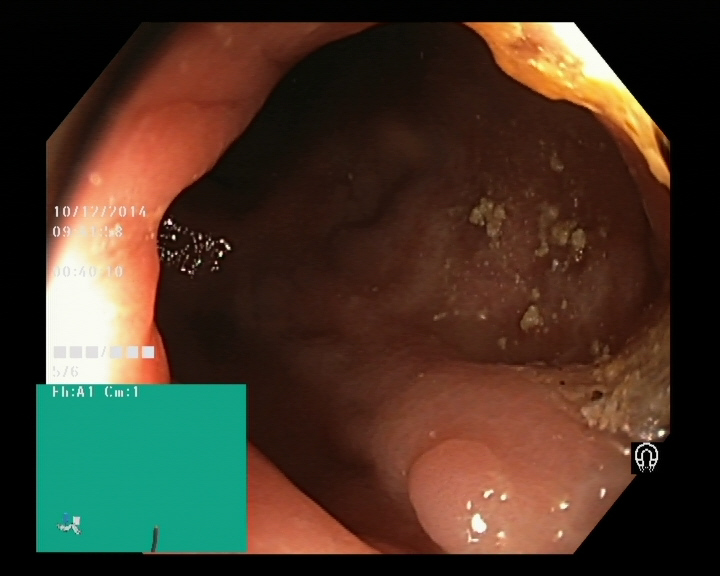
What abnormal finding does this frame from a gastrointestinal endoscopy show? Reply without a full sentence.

colon polyp